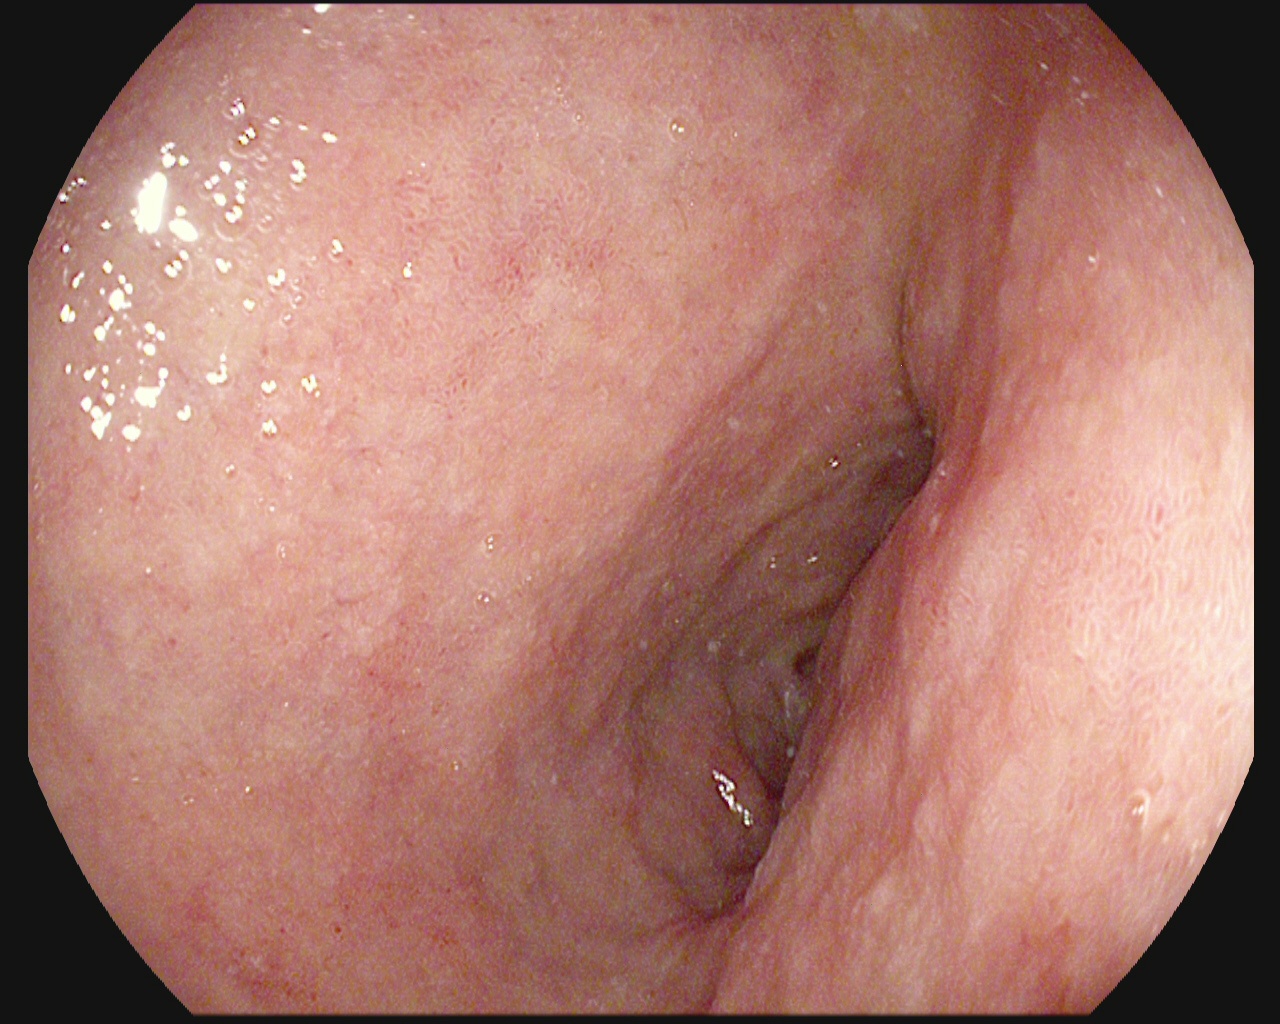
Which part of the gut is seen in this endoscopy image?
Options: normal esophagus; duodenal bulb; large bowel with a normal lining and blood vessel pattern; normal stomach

duodenal bulb